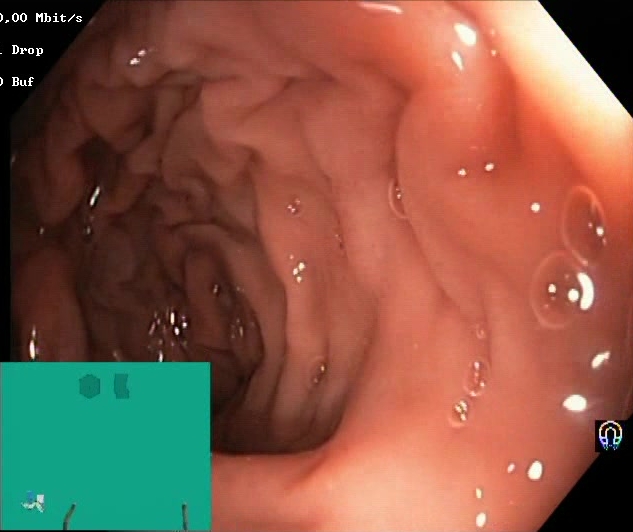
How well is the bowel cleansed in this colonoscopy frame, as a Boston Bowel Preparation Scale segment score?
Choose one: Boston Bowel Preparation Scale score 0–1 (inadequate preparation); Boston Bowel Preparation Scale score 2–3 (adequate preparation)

Boston Bowel Preparation Scale score 2–3 (adequate preparation)